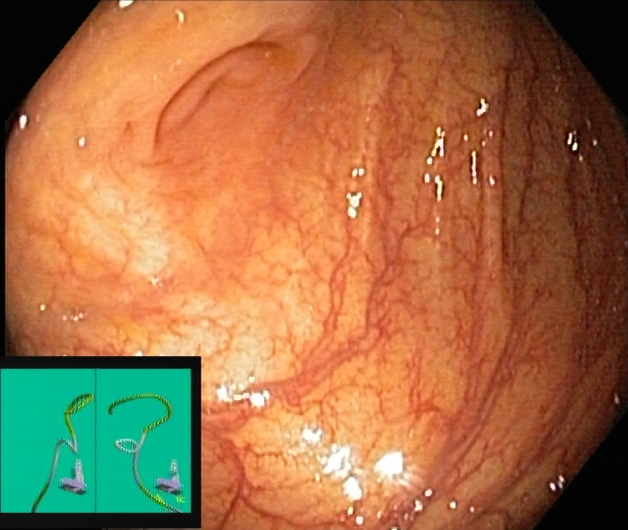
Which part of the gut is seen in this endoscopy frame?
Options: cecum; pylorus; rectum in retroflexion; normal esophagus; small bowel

cecum